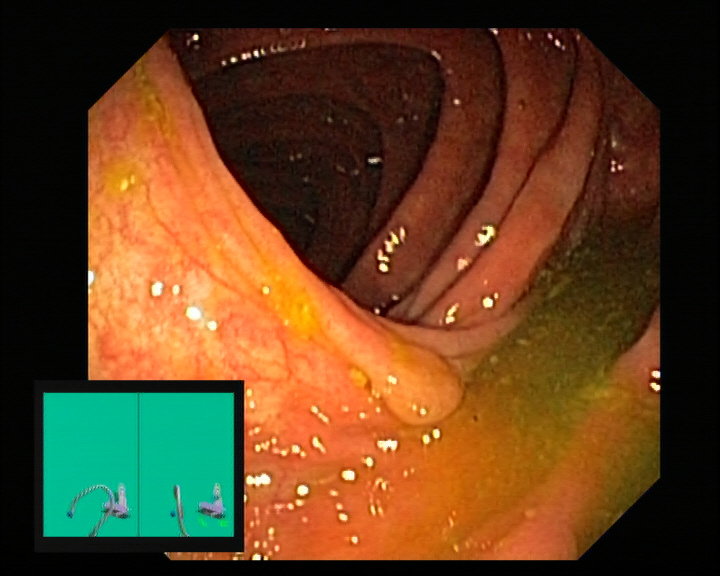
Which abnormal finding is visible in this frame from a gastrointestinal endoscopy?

colon polyp